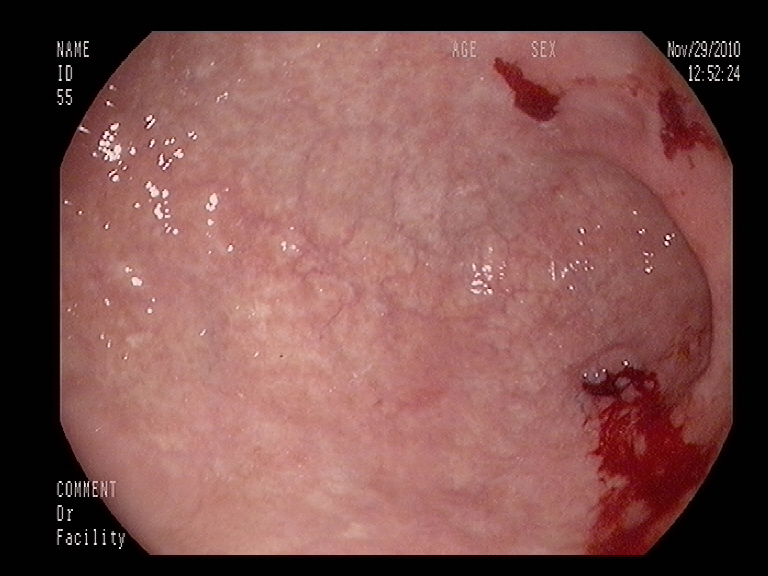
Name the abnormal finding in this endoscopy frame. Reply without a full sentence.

blood in the lumen